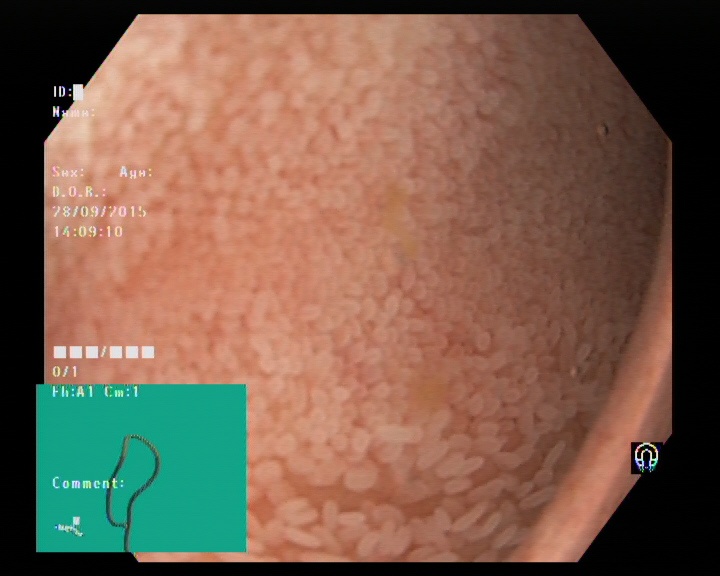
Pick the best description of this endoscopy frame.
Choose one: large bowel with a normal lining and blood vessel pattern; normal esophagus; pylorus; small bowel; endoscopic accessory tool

small bowel